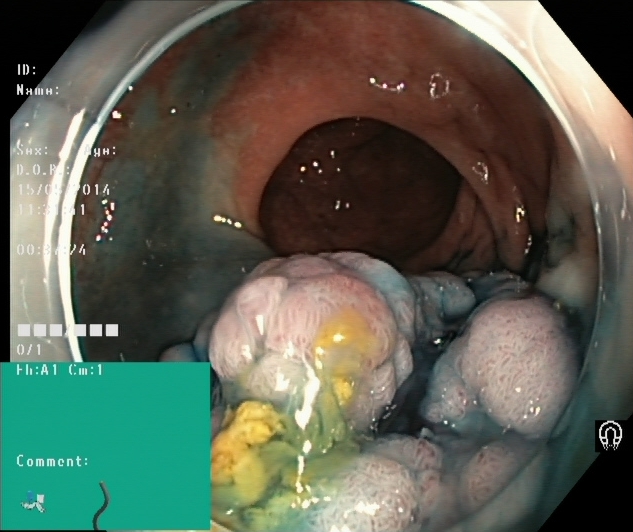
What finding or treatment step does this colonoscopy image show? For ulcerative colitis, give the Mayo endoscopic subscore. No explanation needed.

dyed and lifted polyp (pre-resection)